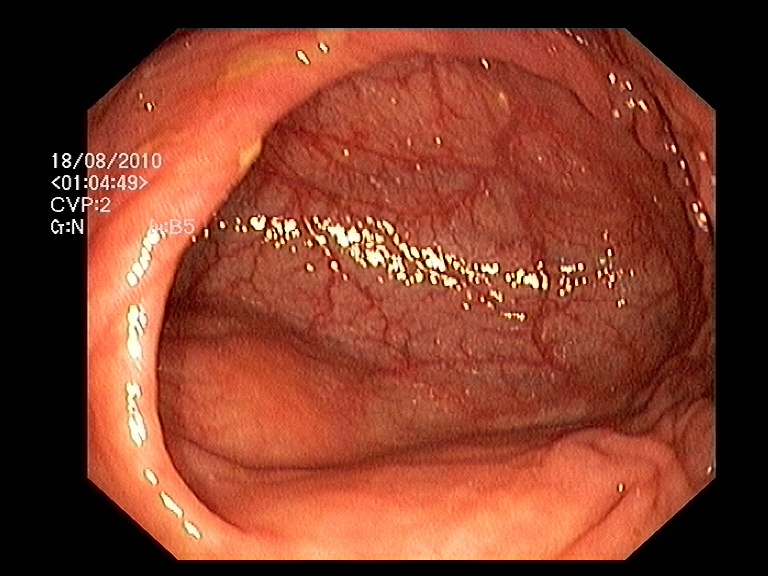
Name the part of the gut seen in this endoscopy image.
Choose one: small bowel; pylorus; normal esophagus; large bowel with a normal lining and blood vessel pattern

large bowel with a normal lining and blood vessel pattern